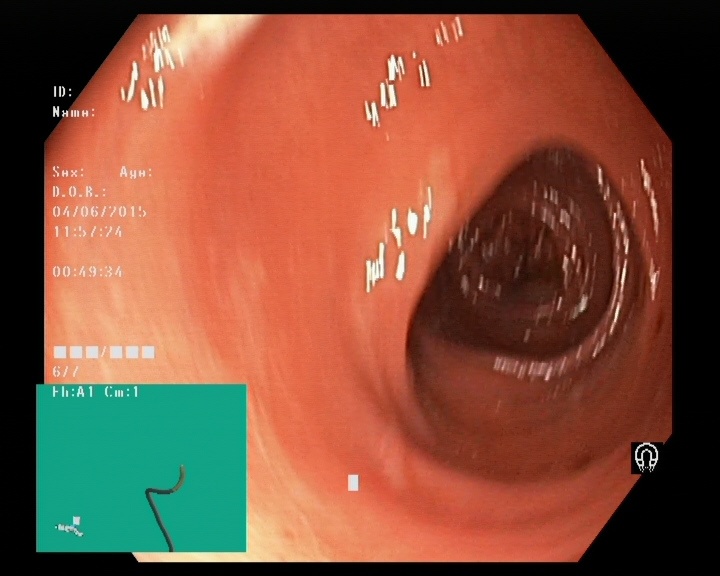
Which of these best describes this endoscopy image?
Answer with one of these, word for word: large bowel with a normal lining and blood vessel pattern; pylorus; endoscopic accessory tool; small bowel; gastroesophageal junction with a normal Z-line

large bowel with a normal lining and blood vessel pattern